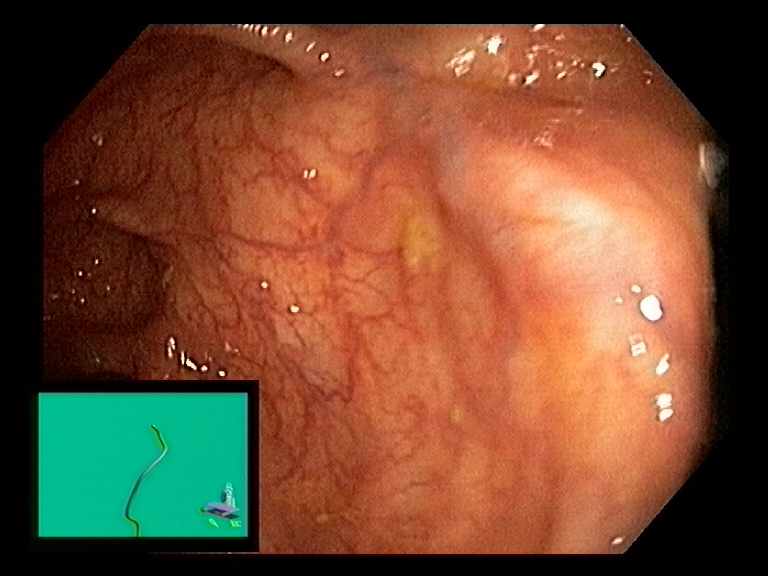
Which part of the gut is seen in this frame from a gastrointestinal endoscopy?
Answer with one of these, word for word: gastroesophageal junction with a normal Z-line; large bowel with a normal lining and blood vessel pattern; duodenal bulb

large bowel with a normal lining and blood vessel pattern